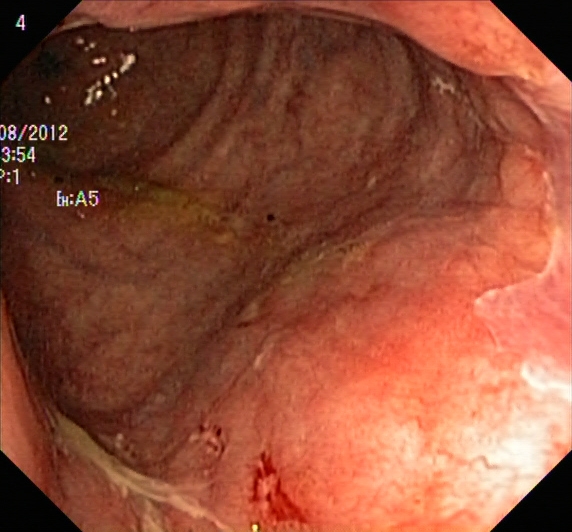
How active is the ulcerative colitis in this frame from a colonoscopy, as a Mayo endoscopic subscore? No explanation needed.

ulcerative colitis, Mayo endoscopic subscore 1